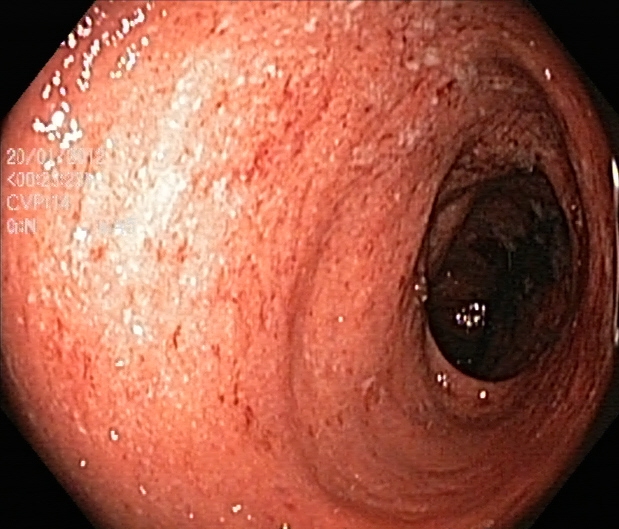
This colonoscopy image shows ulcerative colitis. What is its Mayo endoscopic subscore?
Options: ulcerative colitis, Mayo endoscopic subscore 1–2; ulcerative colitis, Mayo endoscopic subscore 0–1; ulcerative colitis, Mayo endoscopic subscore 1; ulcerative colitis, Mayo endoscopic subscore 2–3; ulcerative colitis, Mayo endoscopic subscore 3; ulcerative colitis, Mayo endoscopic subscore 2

ulcerative colitis, Mayo endoscopic subscore 2–3